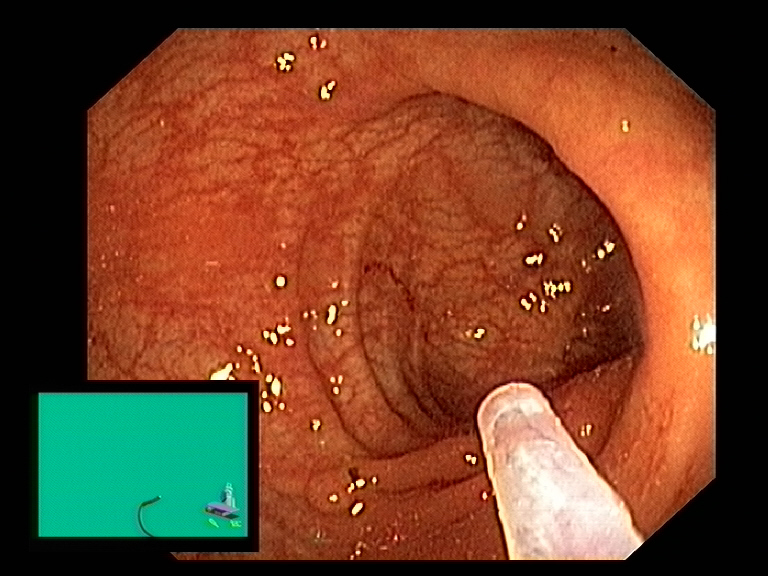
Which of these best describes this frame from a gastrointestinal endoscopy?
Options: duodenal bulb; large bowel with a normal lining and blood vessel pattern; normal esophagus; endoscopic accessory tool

endoscopic accessory tool